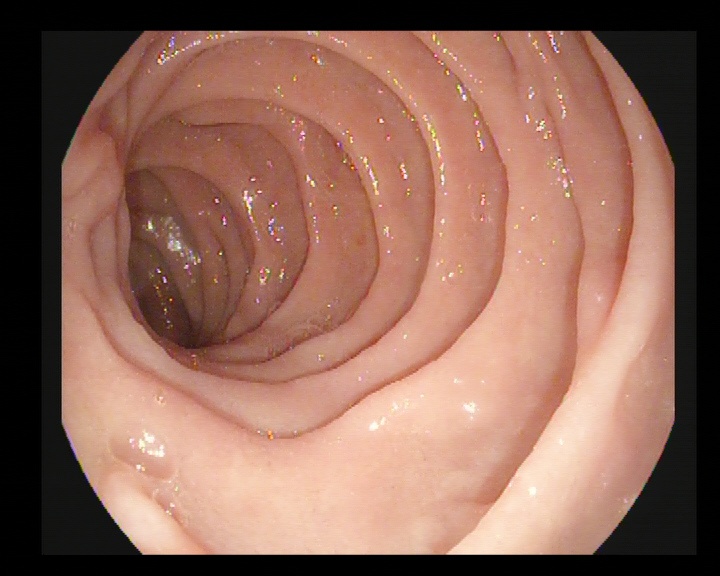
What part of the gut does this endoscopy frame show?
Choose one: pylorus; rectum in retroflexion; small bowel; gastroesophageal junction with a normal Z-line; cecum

small bowel